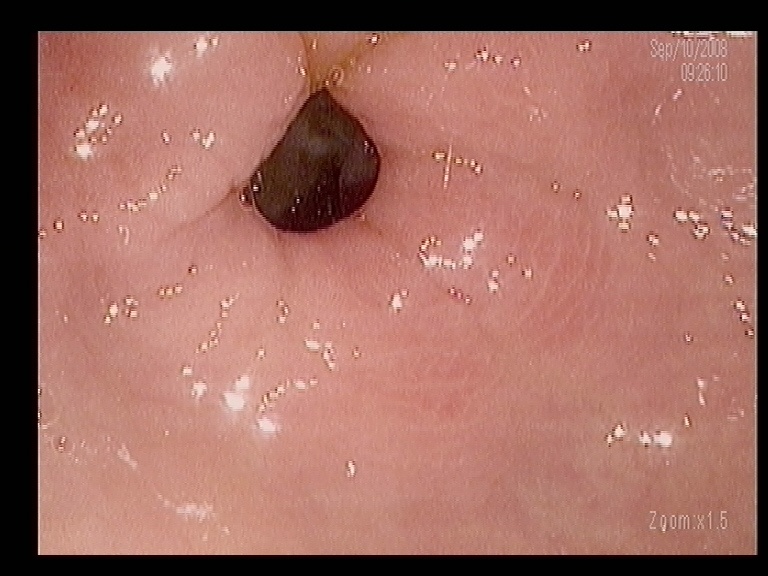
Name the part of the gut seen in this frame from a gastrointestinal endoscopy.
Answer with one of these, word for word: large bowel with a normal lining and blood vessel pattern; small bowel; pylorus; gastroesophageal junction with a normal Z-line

pylorus